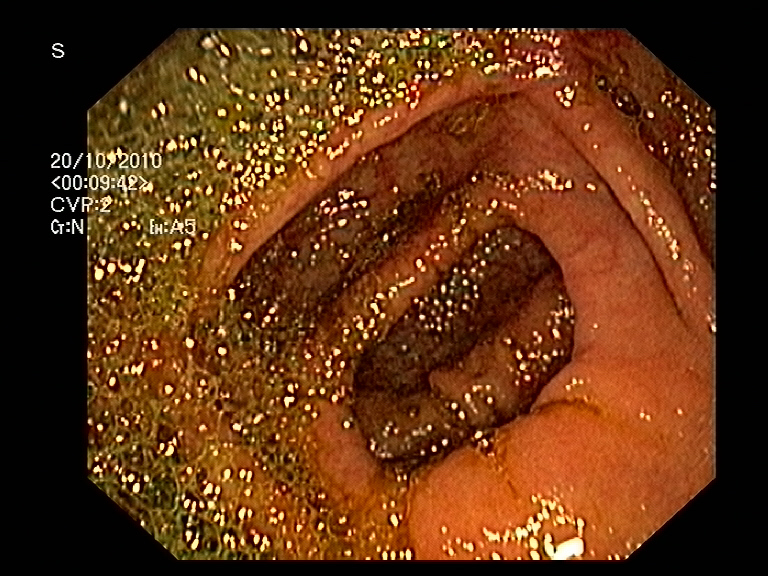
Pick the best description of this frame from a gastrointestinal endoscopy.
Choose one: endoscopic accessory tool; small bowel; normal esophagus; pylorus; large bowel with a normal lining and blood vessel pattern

large bowel with a normal lining and blood vessel pattern